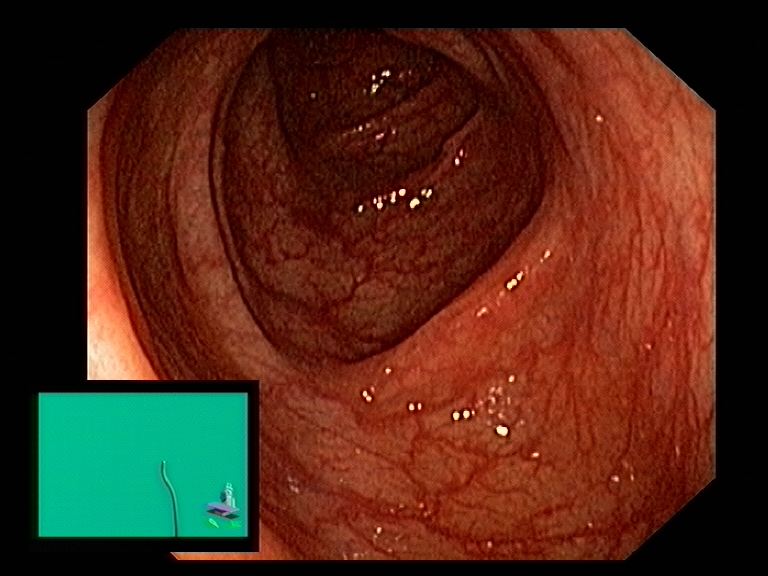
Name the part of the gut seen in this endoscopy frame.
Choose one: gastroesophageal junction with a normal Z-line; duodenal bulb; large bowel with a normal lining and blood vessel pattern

large bowel with a normal lining and blood vessel pattern